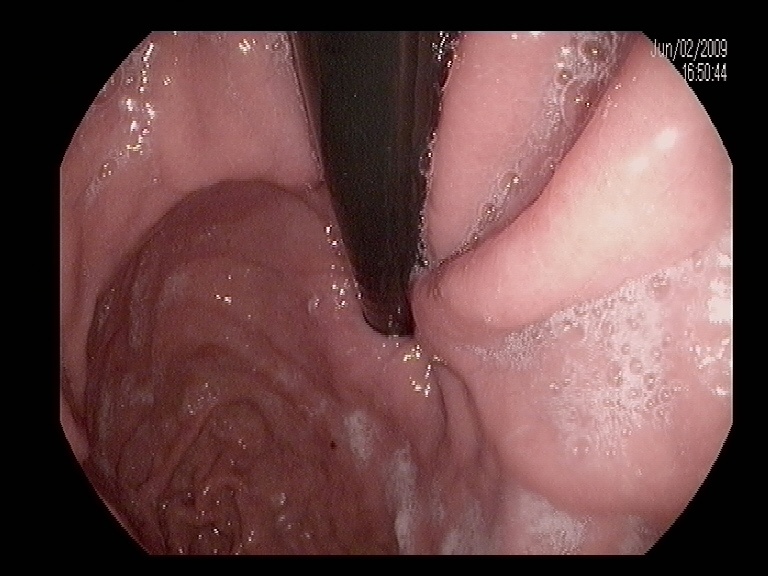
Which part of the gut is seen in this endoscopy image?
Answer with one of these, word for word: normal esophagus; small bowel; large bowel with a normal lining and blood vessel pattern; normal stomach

normal stomach